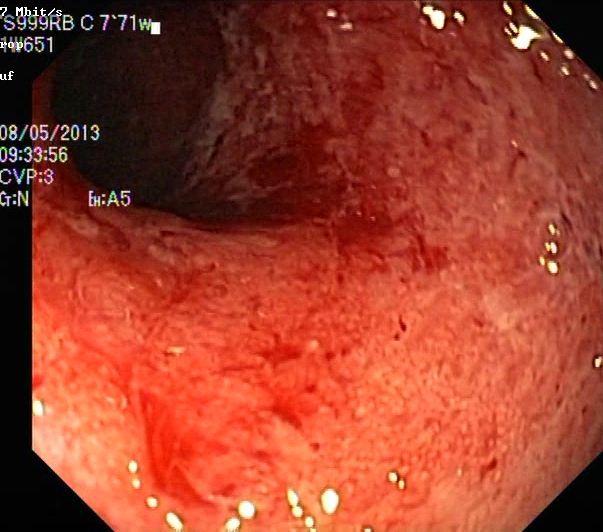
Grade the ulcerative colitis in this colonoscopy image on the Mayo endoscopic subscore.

ulcerative colitis, Mayo endoscopic subscore 3